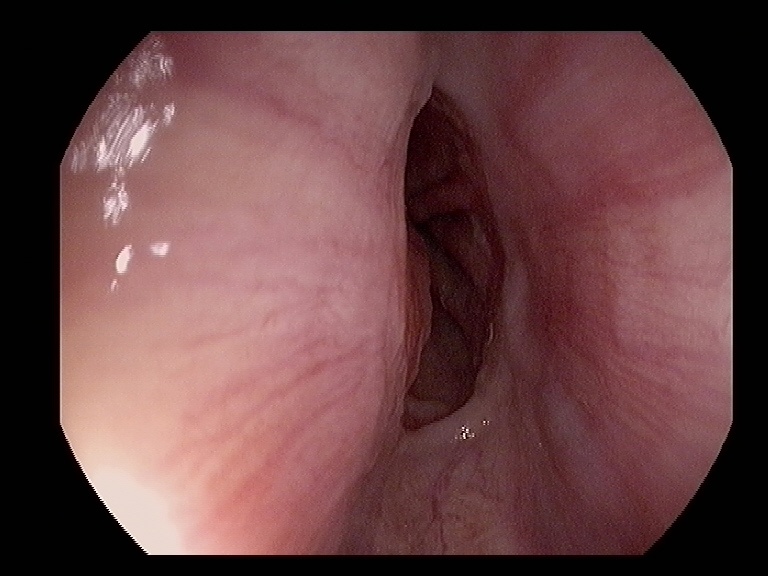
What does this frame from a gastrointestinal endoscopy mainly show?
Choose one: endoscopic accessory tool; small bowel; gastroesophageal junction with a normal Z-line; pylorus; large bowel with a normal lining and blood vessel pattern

gastroesophageal junction with a normal Z-line